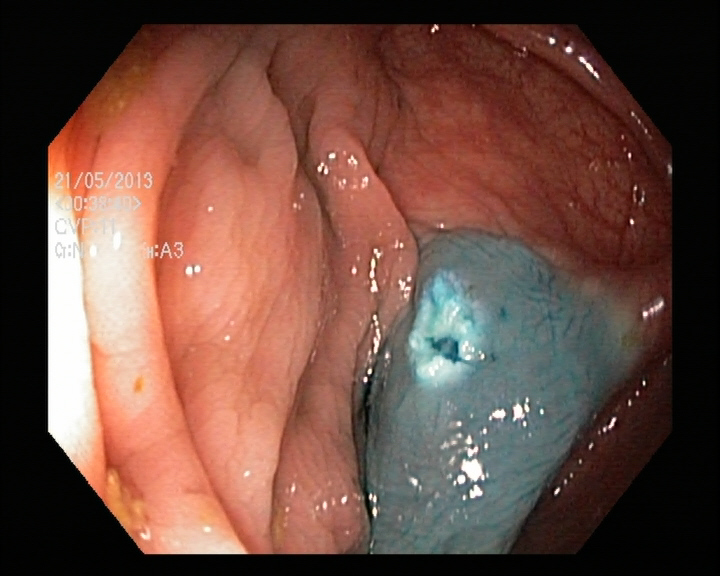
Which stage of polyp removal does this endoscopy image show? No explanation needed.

dyed resection margin (post-polypectomy)